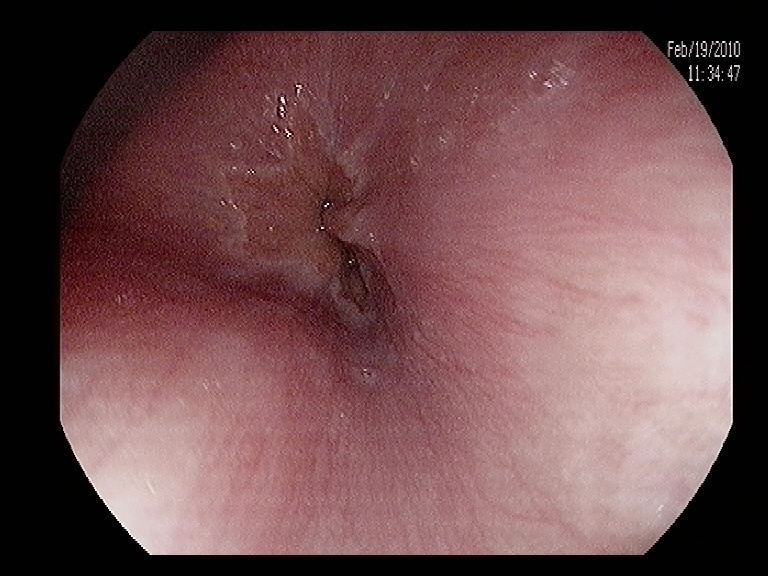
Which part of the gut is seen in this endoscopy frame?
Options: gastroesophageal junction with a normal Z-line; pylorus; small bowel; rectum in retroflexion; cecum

gastroesophageal junction with a normal Z-line